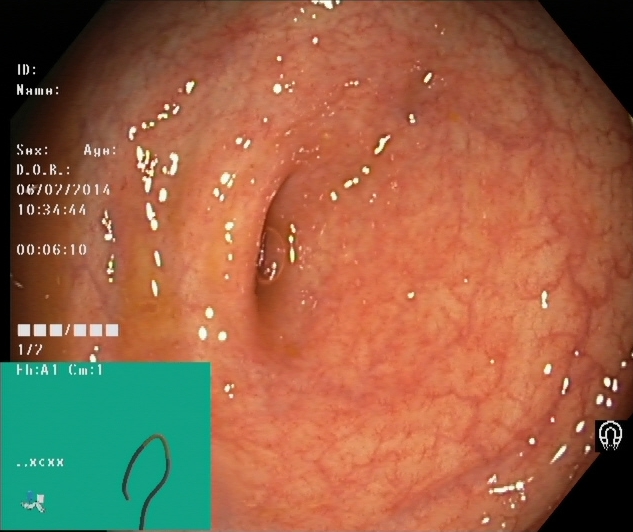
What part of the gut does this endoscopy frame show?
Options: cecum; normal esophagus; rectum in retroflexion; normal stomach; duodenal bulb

cecum